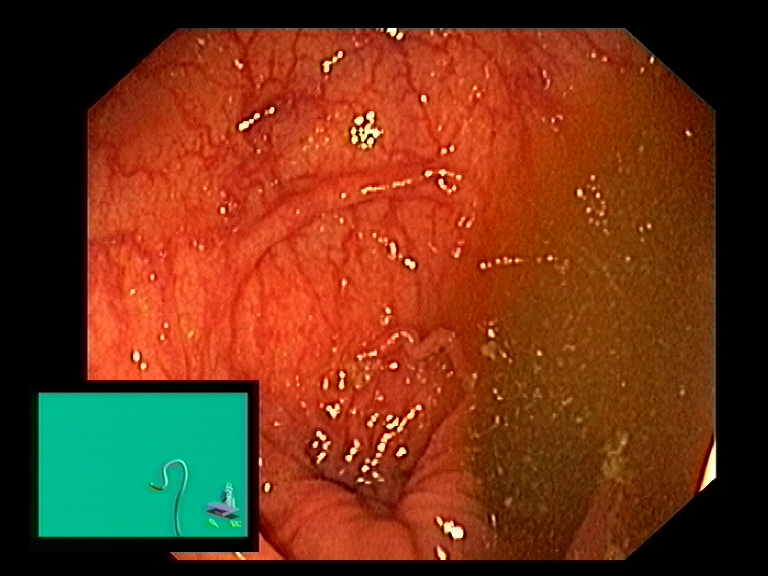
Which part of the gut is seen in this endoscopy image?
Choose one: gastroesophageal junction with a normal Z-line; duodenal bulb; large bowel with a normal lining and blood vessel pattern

large bowel with a normal lining and blood vessel pattern